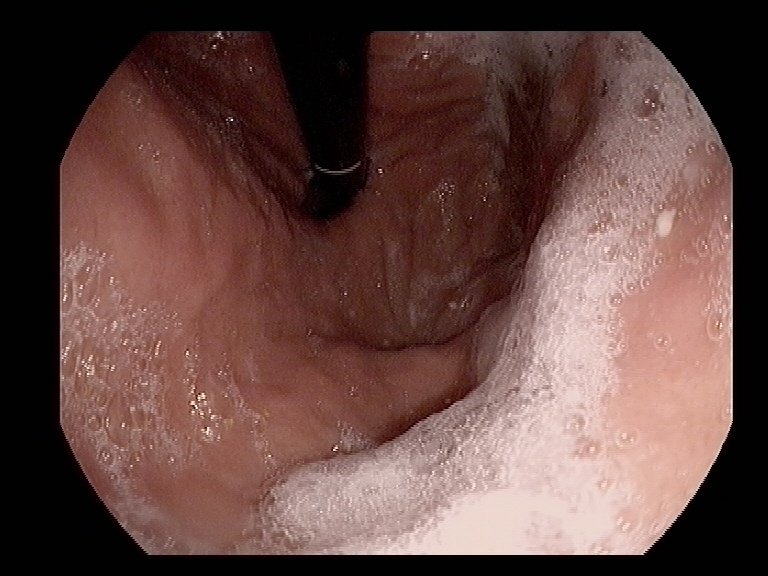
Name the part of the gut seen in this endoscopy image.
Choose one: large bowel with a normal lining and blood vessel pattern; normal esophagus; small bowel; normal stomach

normal stomach